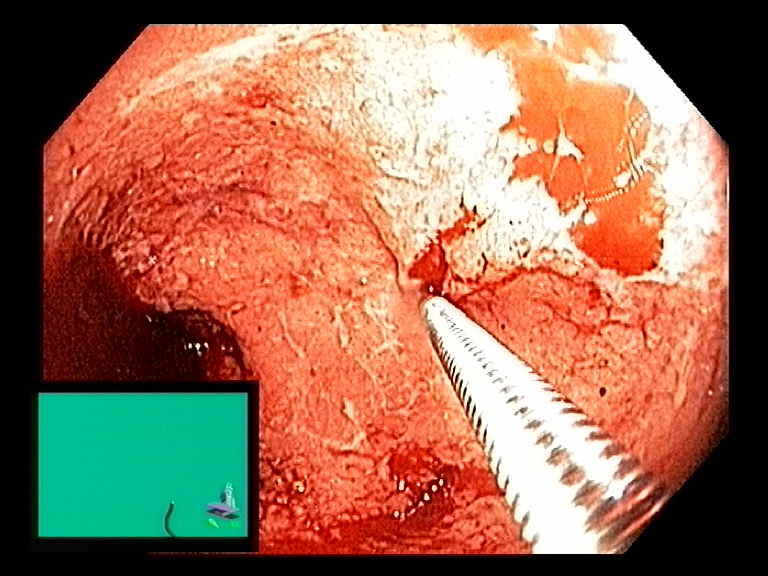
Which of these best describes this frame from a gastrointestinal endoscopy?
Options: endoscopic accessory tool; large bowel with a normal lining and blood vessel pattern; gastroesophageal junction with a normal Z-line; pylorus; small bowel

endoscopic accessory tool